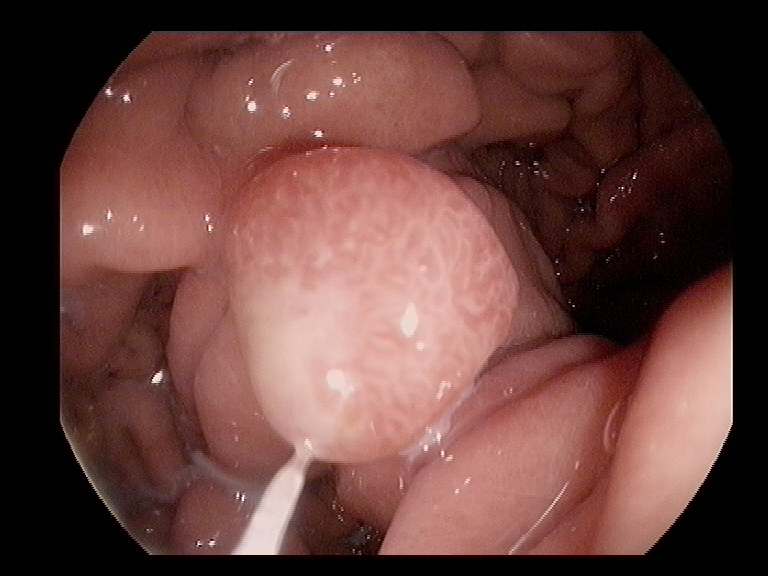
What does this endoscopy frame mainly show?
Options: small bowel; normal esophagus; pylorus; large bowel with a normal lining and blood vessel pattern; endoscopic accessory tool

endoscopic accessory tool